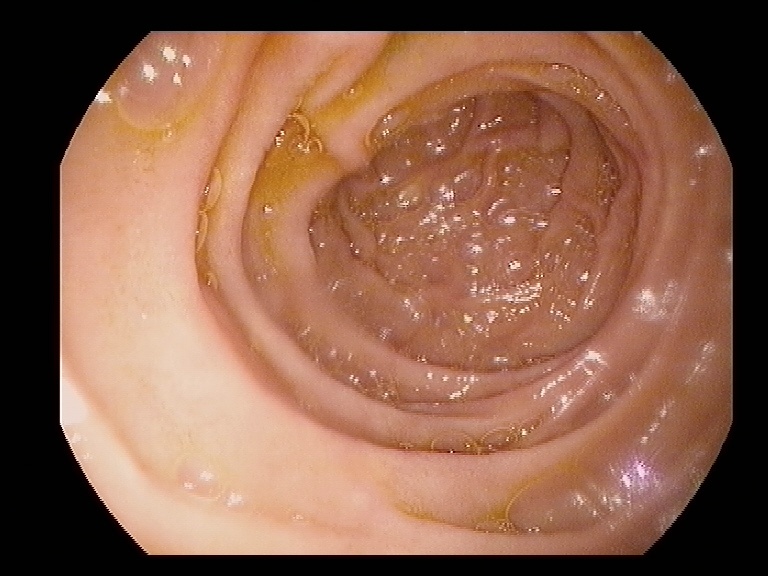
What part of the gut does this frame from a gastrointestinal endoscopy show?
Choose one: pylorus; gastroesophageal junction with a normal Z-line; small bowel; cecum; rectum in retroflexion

small bowel